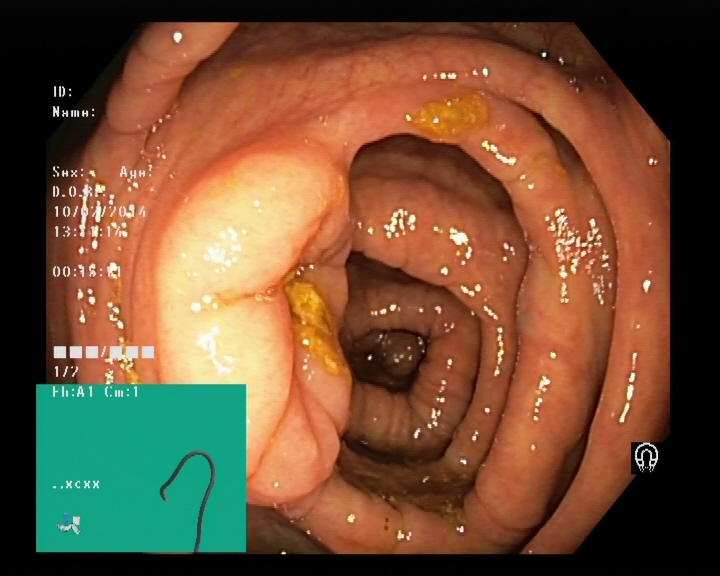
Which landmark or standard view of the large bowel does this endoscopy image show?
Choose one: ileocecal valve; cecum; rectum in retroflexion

ileocecal valve